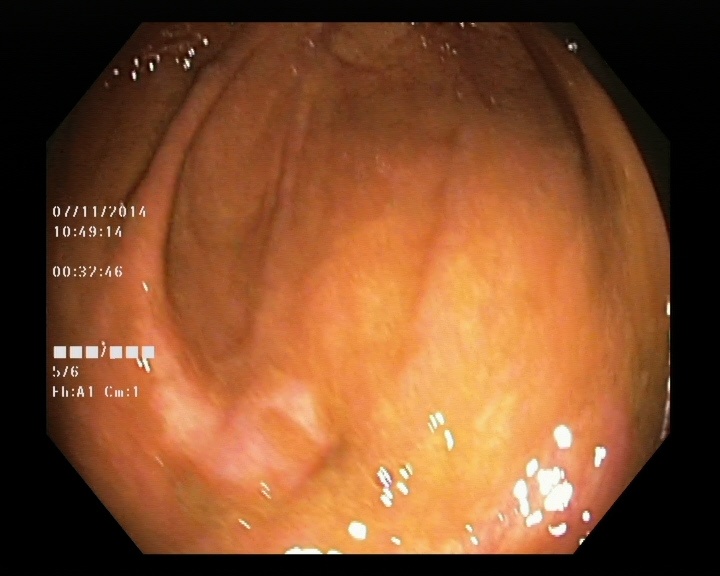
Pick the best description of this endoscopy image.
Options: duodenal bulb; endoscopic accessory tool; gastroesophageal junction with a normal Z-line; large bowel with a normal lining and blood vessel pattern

large bowel with a normal lining and blood vessel pattern